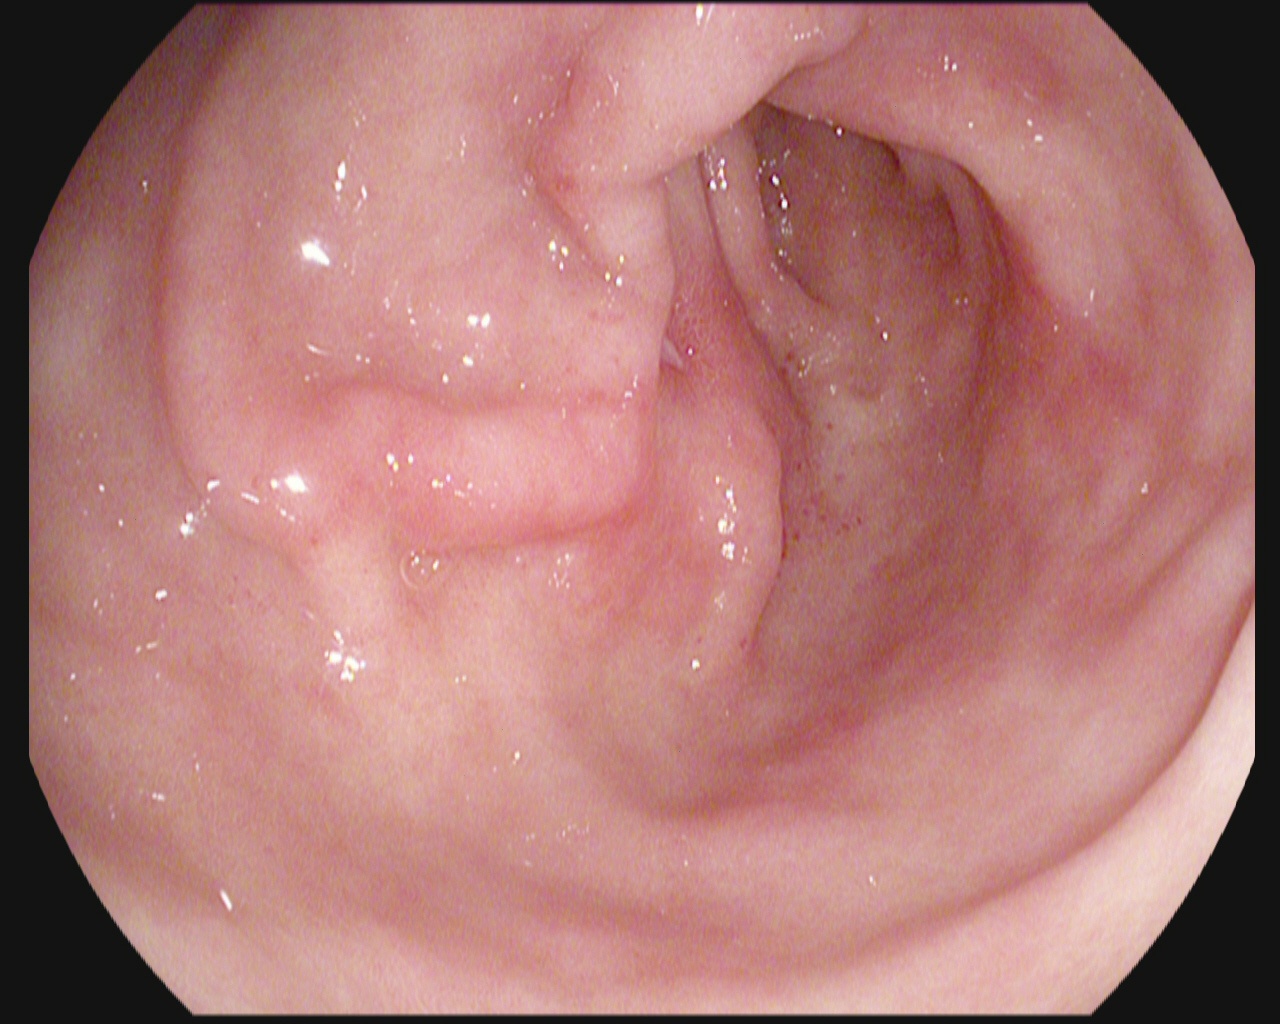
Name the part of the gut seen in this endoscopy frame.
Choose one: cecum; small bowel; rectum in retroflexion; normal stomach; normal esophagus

normal stomach